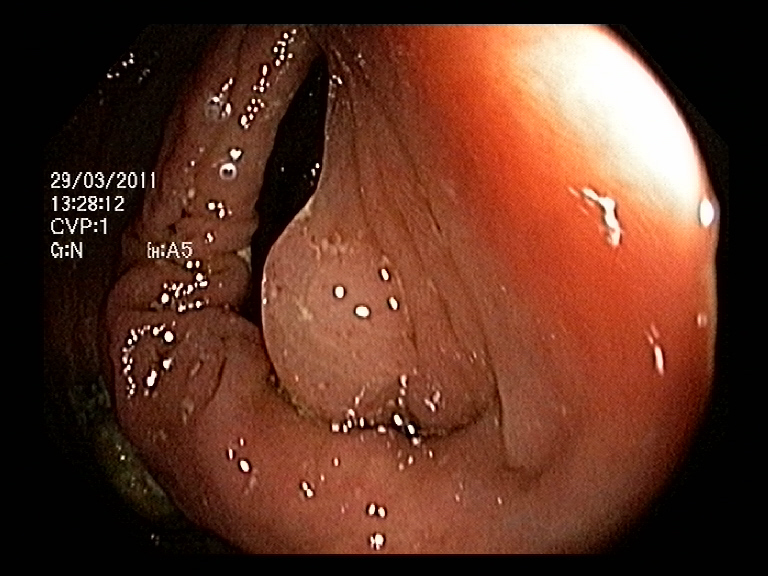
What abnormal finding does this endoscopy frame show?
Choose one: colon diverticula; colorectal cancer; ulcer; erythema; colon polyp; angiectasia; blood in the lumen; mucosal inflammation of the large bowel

colon polyp